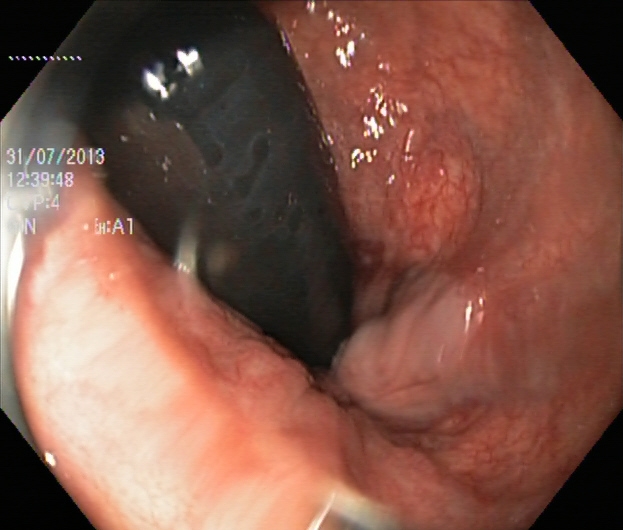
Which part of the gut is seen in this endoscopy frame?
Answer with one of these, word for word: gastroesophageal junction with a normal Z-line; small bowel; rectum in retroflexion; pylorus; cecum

rectum in retroflexion